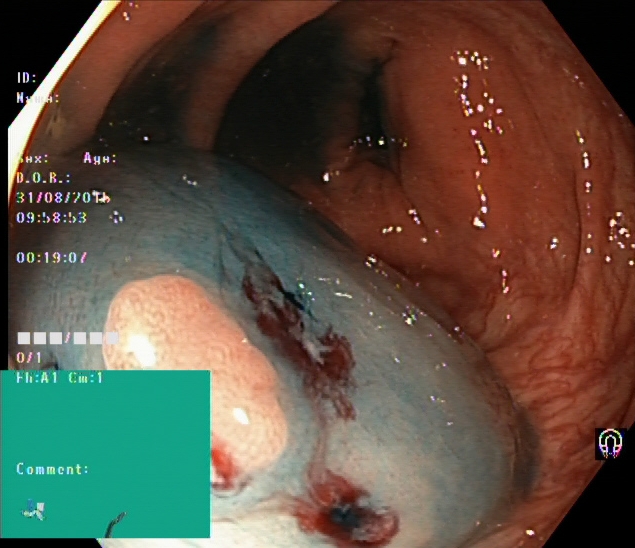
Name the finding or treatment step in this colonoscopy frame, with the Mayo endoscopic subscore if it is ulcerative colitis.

dyed and lifted polyp (pre-resection)